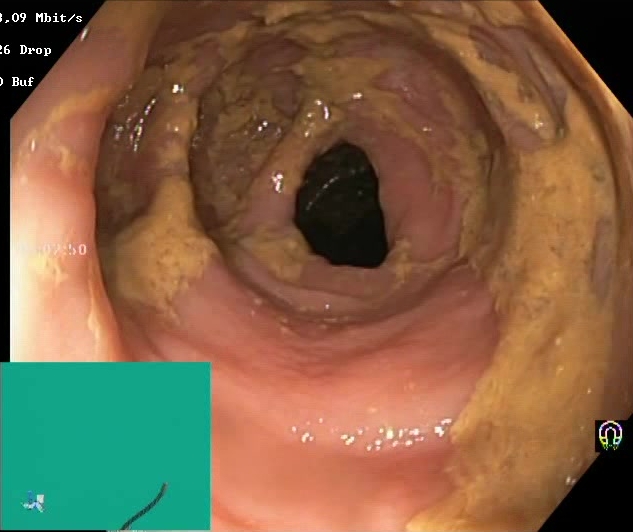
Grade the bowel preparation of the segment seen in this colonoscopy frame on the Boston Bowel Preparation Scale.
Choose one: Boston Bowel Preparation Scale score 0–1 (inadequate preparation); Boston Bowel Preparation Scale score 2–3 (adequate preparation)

Boston Bowel Preparation Scale score 0–1 (inadequate preparation)